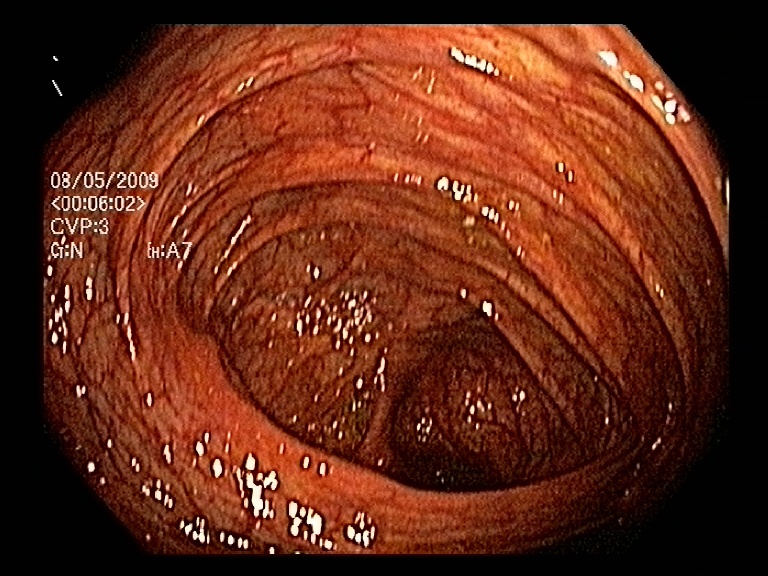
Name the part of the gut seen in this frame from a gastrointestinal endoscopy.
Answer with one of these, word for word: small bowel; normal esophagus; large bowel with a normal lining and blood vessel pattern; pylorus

large bowel with a normal lining and blood vessel pattern